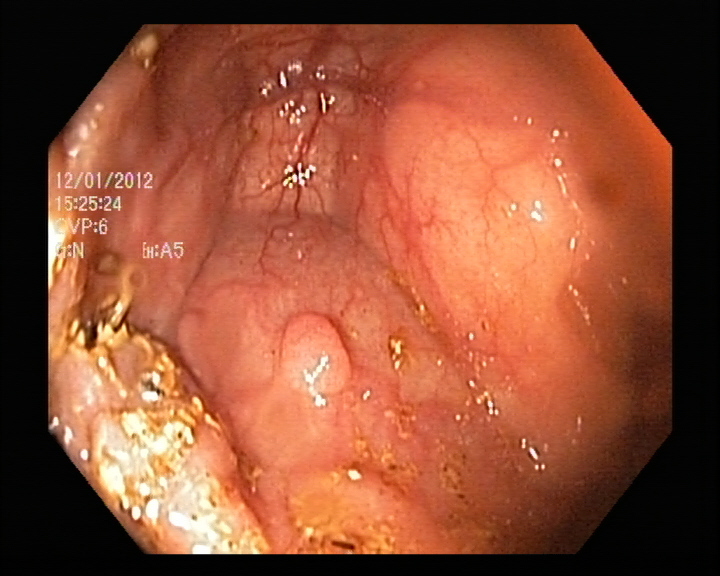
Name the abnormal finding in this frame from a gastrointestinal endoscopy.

colon polyp